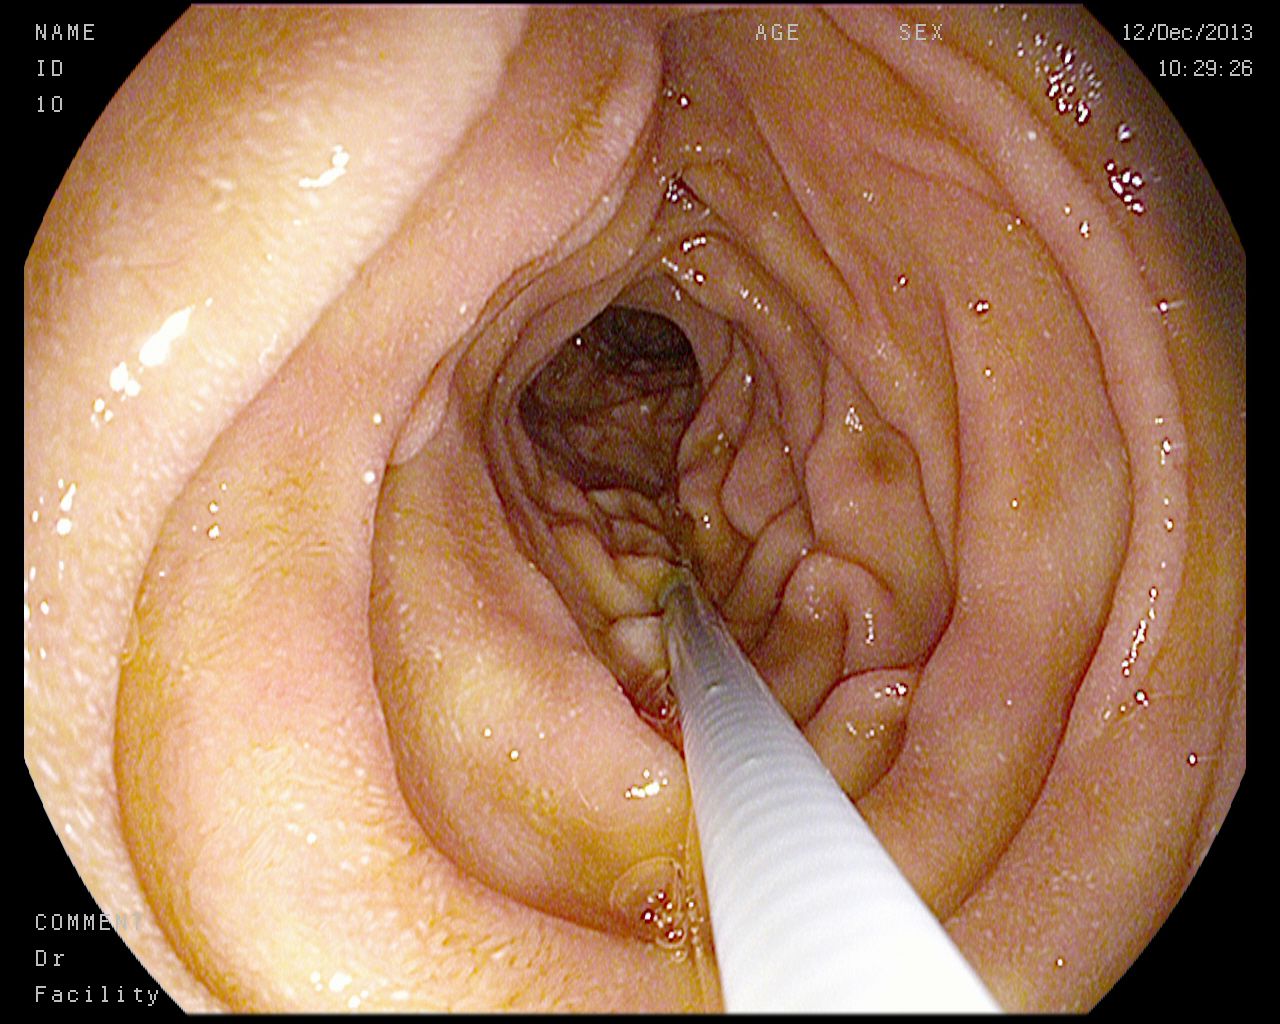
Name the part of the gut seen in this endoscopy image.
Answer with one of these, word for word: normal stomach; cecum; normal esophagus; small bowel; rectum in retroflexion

small bowel